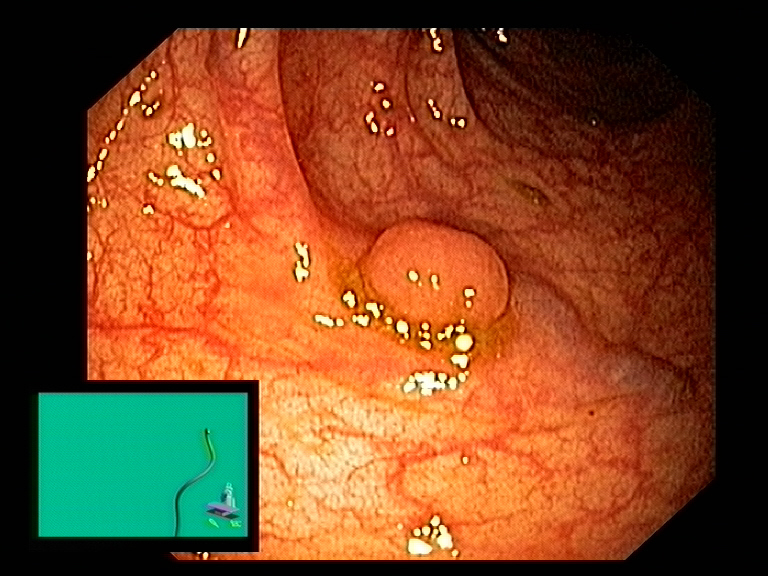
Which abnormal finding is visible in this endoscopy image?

colon polyp